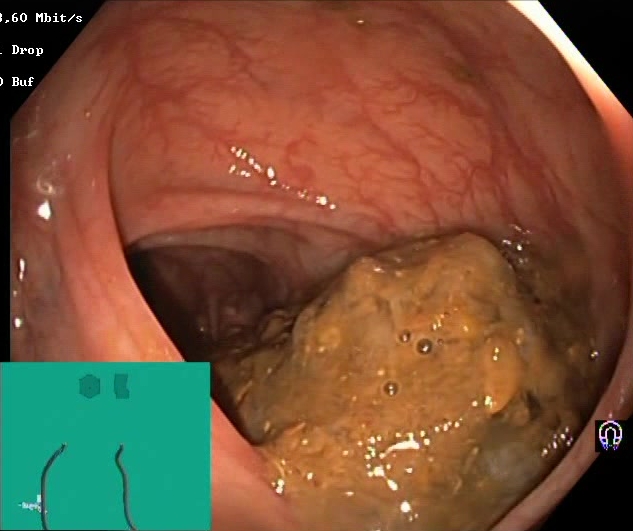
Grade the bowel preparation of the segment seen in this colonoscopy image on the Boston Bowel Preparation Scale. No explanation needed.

Boston Bowel Preparation Scale score 0–1 (inadequate preparation)